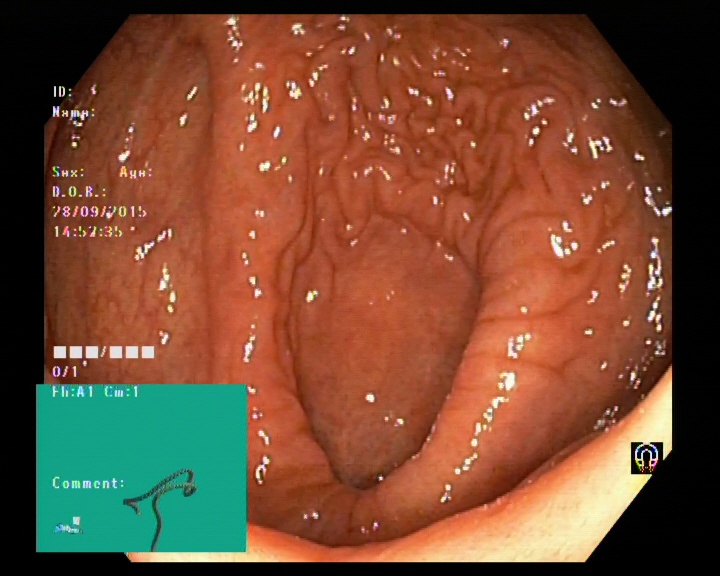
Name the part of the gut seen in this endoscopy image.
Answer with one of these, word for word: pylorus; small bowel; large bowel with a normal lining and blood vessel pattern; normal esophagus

large bowel with a normal lining and blood vessel pattern